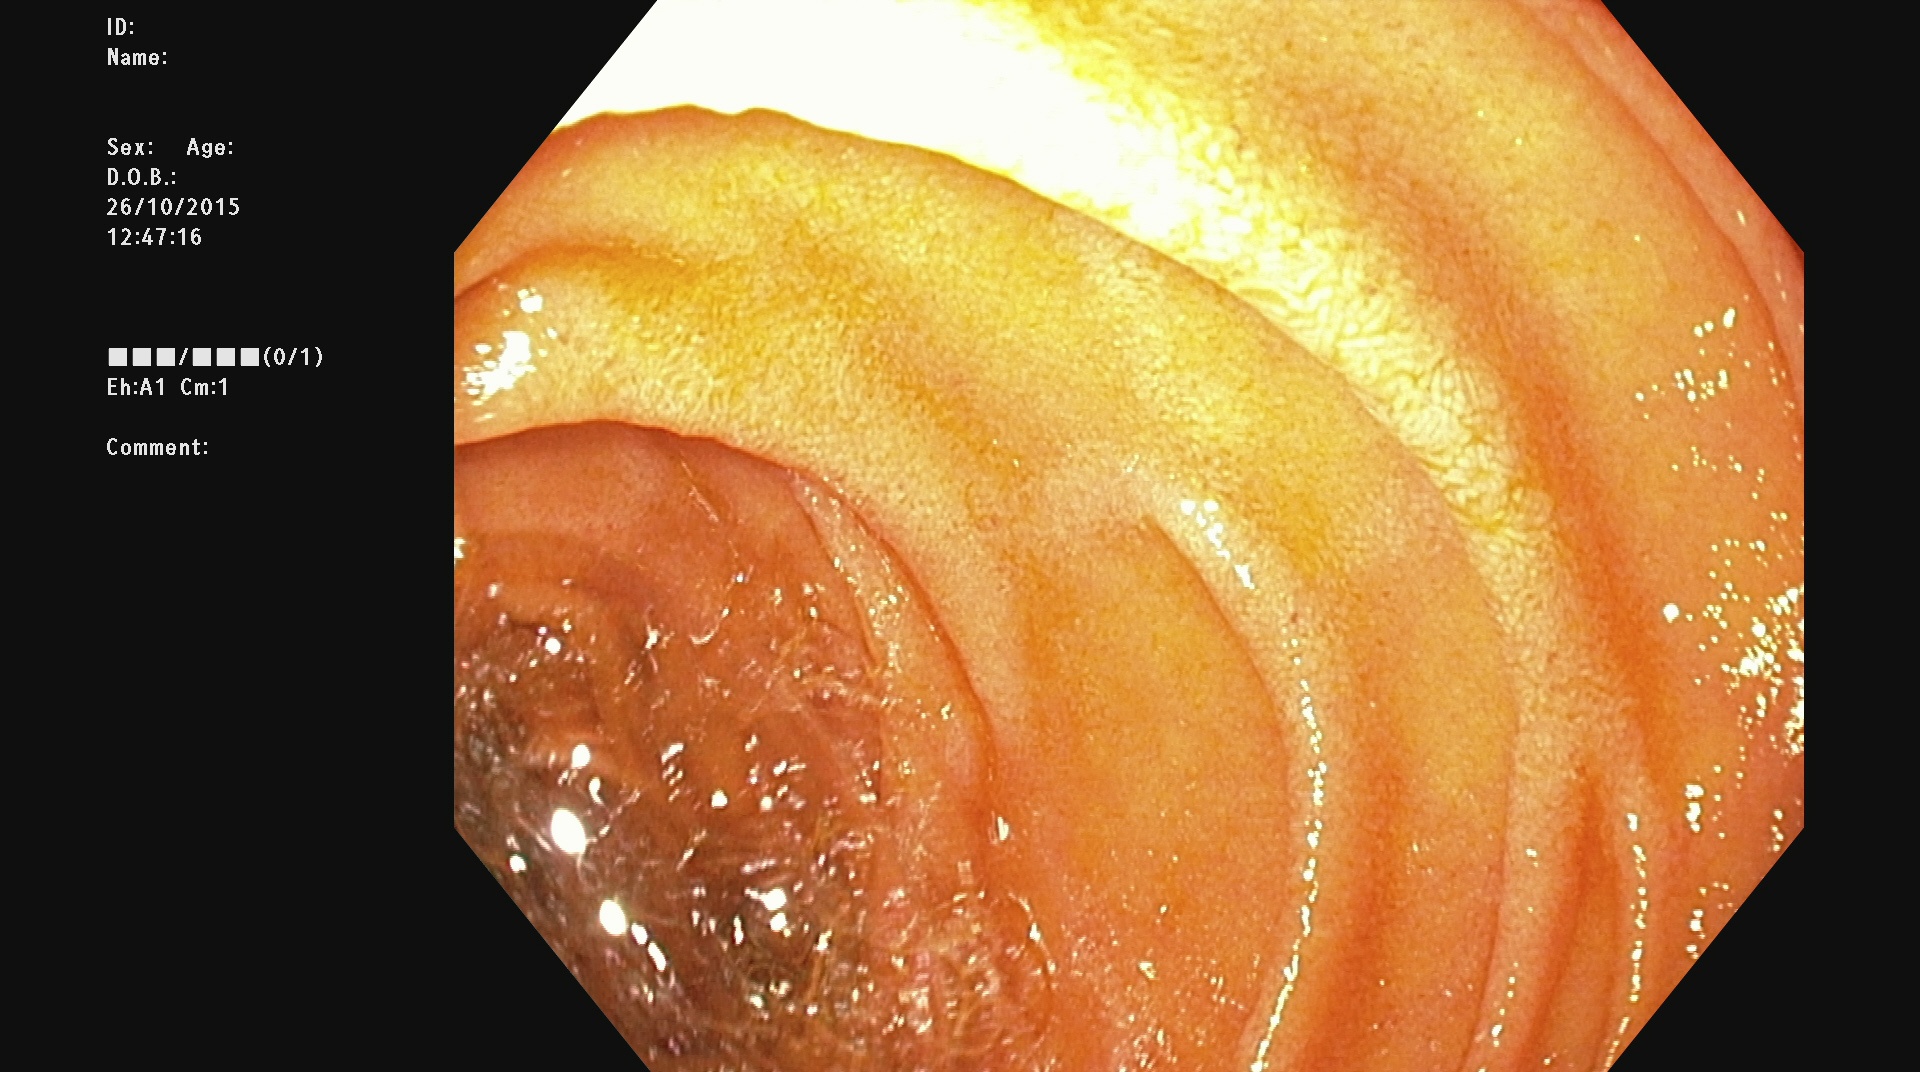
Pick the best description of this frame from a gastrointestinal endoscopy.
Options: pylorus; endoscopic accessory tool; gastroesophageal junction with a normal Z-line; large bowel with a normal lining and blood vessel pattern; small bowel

small bowel